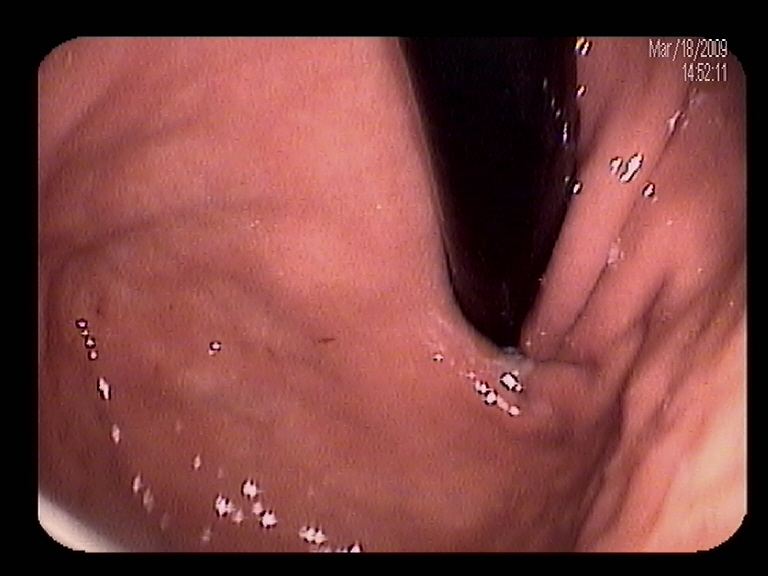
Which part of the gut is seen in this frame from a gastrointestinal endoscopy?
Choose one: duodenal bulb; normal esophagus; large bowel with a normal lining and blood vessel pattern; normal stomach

normal stomach